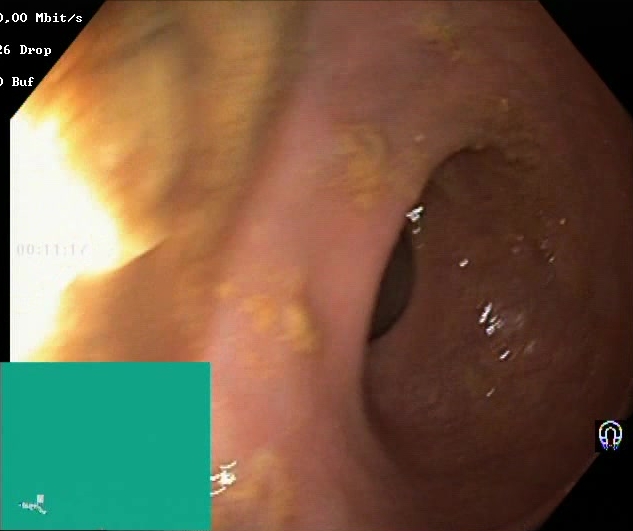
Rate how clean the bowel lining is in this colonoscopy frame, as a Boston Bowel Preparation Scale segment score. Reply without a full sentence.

Boston Bowel Preparation Scale score 0–1 (inadequate preparation)